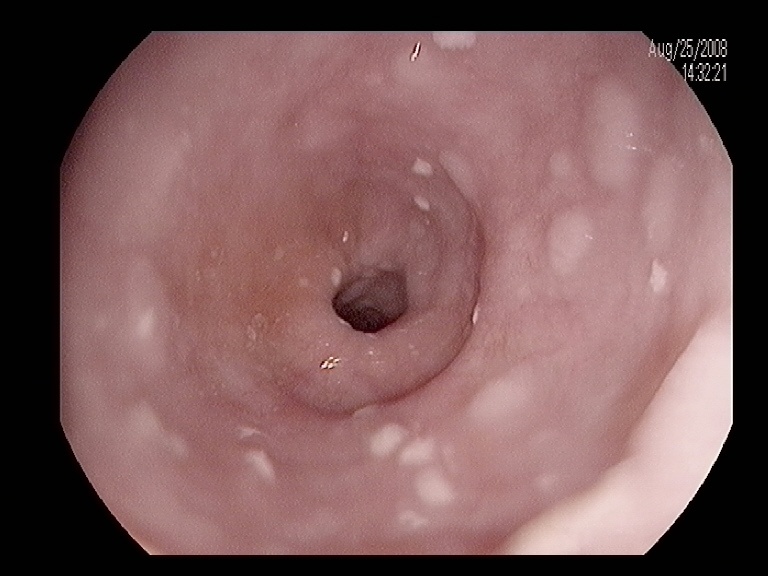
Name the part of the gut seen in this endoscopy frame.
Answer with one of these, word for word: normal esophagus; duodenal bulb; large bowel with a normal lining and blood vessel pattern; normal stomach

normal esophagus